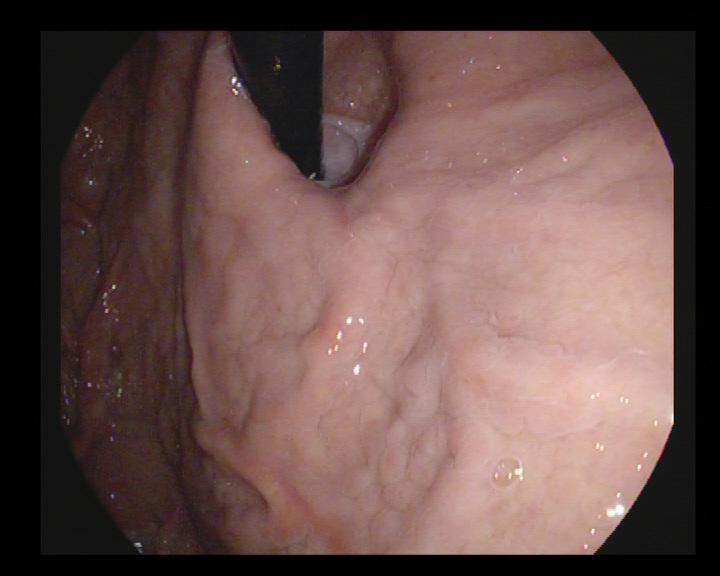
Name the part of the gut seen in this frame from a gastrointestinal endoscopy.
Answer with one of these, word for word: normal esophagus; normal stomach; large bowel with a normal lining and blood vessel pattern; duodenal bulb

normal stomach